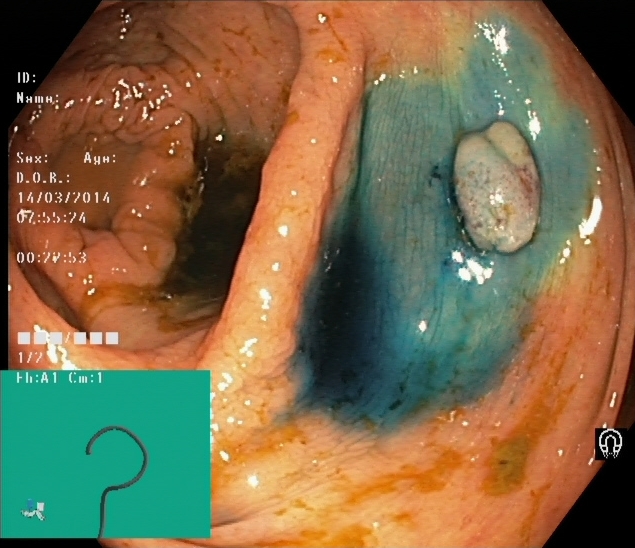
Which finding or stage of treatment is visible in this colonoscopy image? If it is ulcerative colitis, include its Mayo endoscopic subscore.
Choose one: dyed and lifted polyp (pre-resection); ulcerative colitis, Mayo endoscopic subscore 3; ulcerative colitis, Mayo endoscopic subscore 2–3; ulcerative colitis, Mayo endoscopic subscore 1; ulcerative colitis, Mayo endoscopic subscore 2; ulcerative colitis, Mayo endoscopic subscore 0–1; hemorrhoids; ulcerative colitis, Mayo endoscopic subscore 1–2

dyed and lifted polyp (pre-resection)